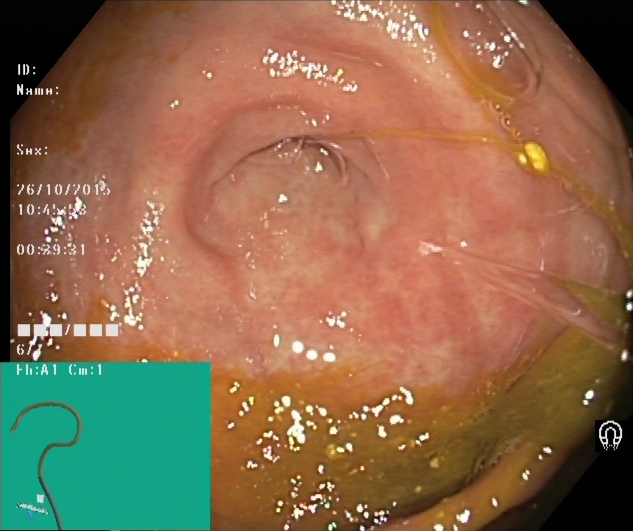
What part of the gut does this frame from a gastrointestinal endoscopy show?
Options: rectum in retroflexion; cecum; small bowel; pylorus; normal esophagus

cecum